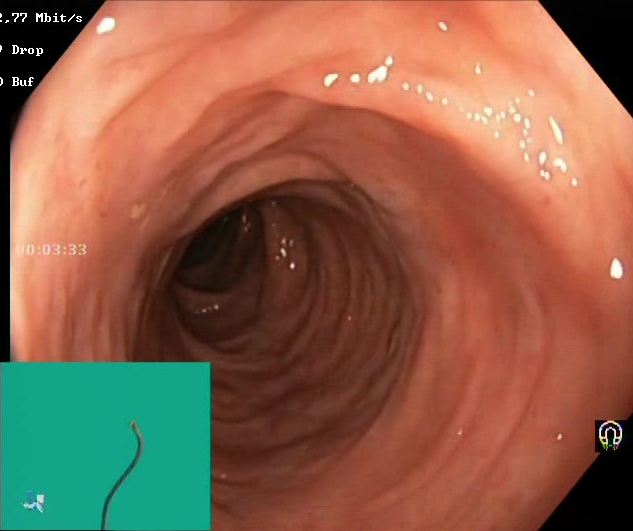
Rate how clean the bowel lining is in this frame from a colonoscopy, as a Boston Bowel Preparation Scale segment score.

Boston Bowel Preparation Scale score 2–3 (adequate preparation)